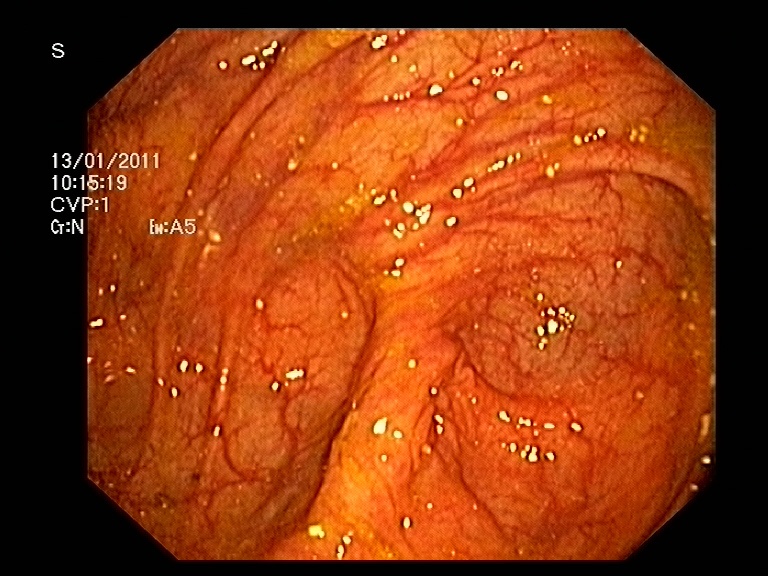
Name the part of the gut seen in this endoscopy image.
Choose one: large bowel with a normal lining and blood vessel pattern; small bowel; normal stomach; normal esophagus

large bowel with a normal lining and blood vessel pattern